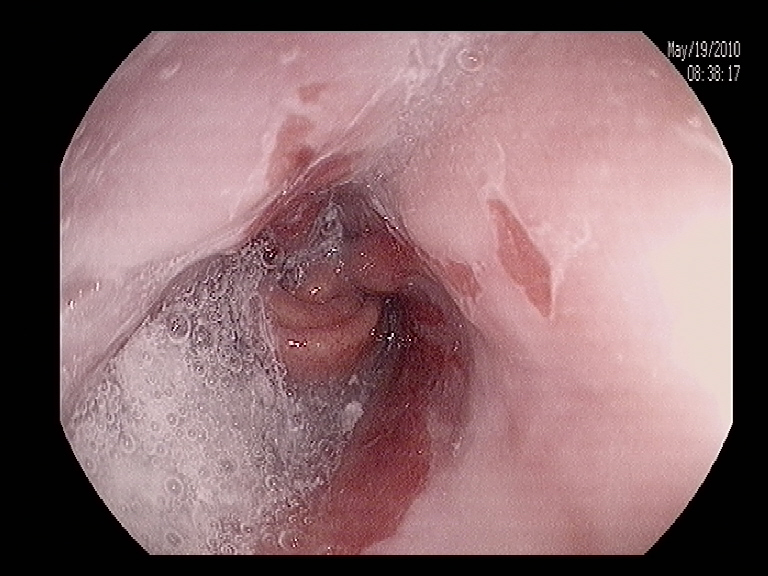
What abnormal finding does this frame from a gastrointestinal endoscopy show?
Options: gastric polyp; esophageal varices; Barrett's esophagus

Barrett's esophagus